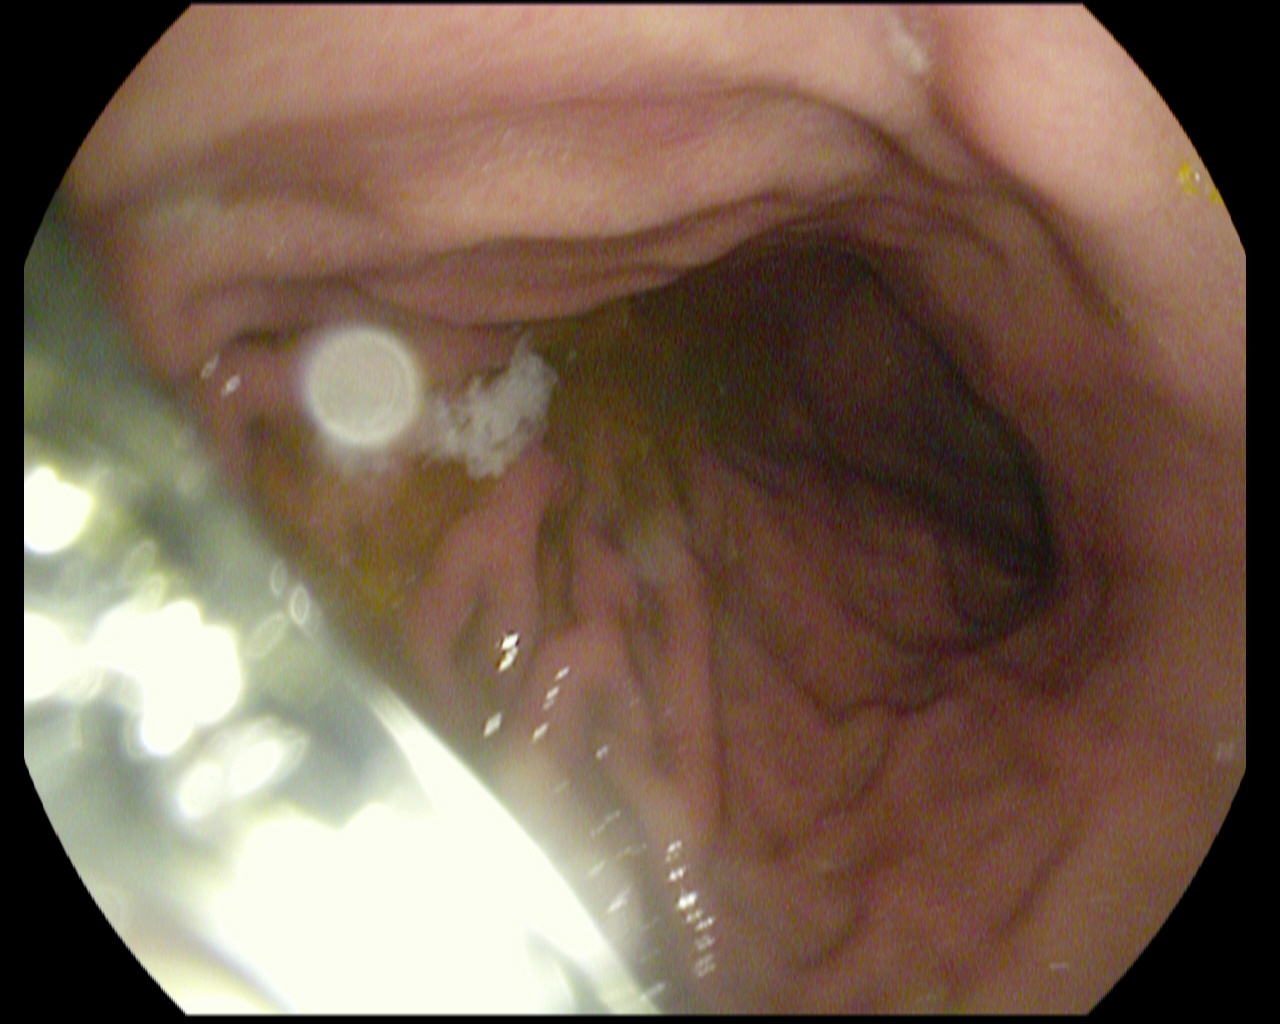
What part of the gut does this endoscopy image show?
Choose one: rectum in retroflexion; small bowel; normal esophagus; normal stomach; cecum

normal stomach